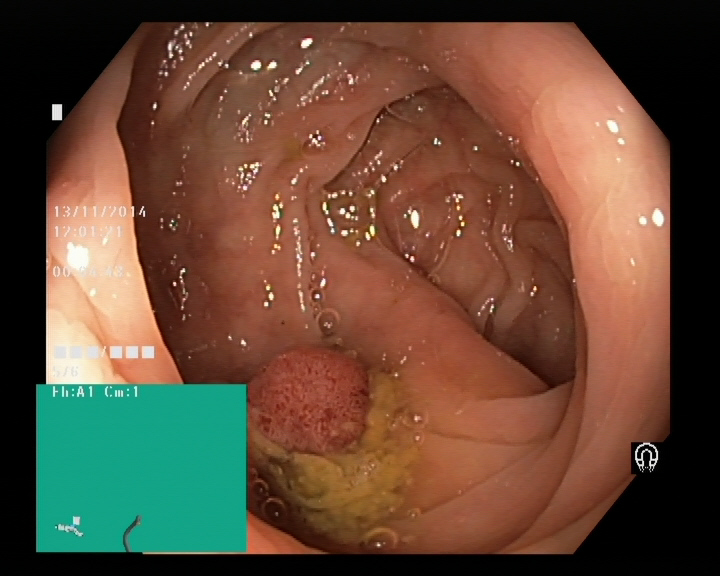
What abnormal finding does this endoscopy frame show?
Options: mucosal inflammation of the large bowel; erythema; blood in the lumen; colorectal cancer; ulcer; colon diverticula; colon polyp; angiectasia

colon polyp